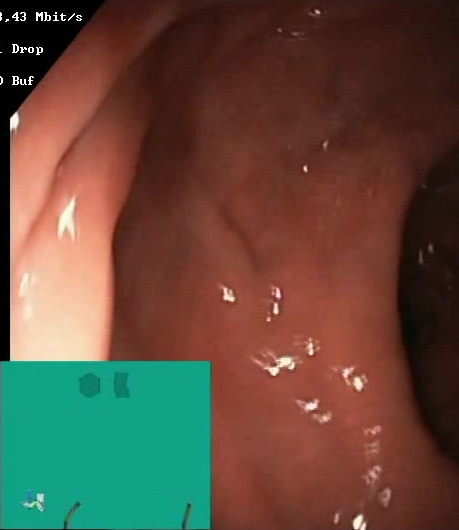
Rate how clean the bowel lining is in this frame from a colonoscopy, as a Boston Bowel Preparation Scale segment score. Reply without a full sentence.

Boston Bowel Preparation Scale score 2–3 (adequate preparation)